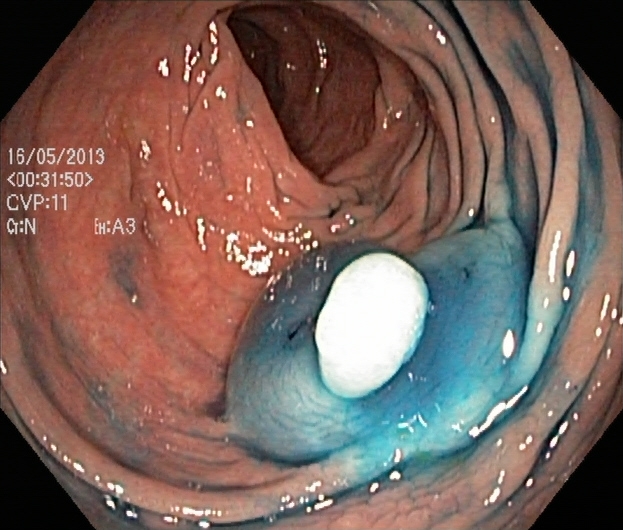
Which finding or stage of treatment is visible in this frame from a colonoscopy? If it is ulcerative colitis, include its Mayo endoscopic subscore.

dyed and lifted polyp (pre-resection)